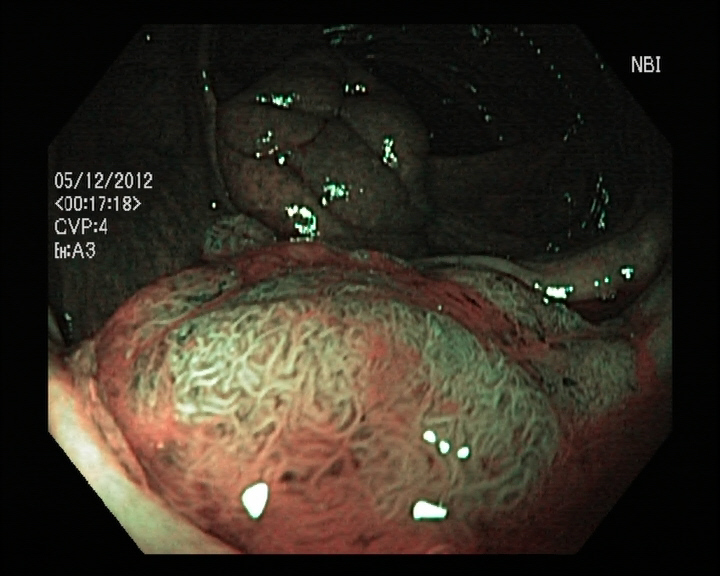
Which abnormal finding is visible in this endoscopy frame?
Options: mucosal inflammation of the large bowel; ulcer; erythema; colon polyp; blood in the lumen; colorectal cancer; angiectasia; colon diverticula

colon polyp